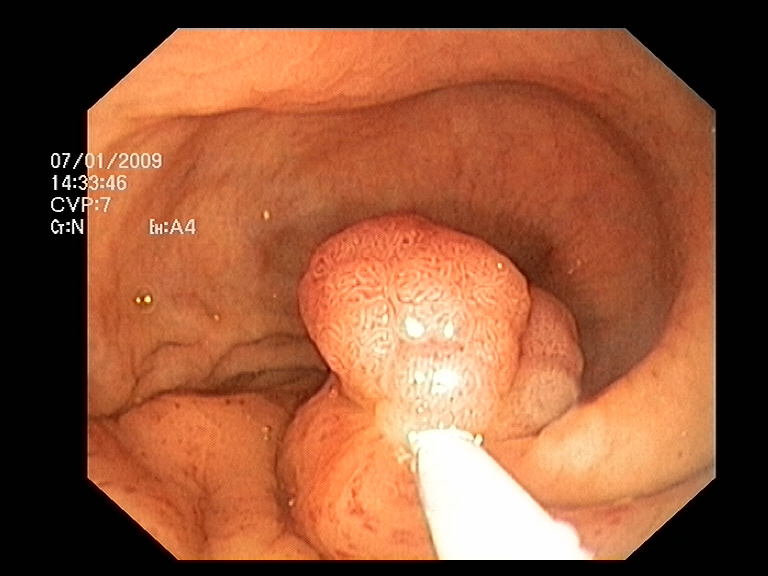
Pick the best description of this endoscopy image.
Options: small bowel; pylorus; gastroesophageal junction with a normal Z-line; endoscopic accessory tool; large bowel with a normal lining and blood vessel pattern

endoscopic accessory tool